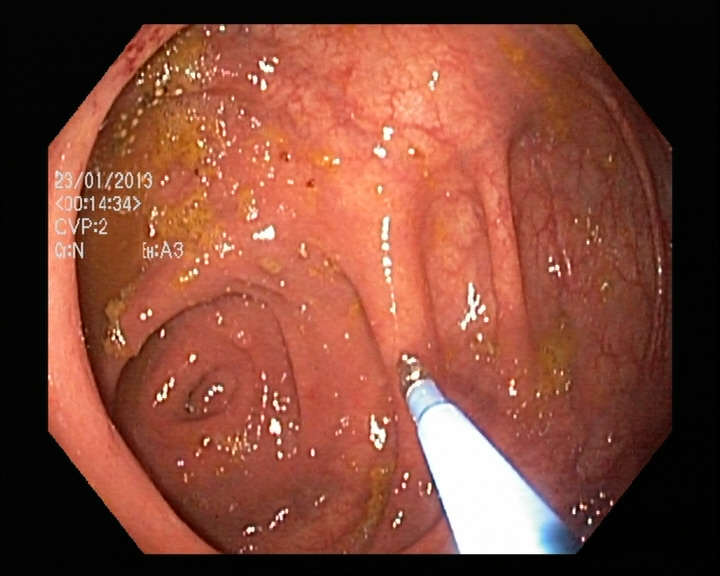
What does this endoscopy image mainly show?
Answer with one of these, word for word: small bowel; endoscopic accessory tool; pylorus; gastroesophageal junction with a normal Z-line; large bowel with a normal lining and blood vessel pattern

endoscopic accessory tool